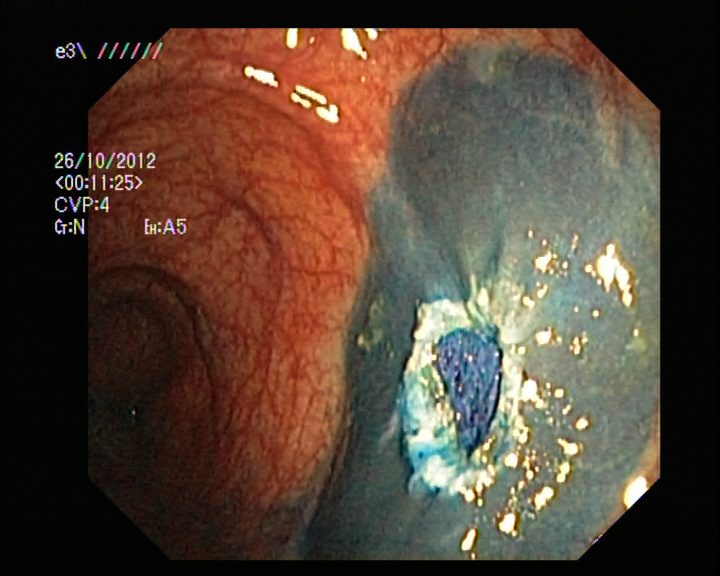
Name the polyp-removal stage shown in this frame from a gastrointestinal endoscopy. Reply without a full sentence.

dyed resection margin (post-polypectomy)